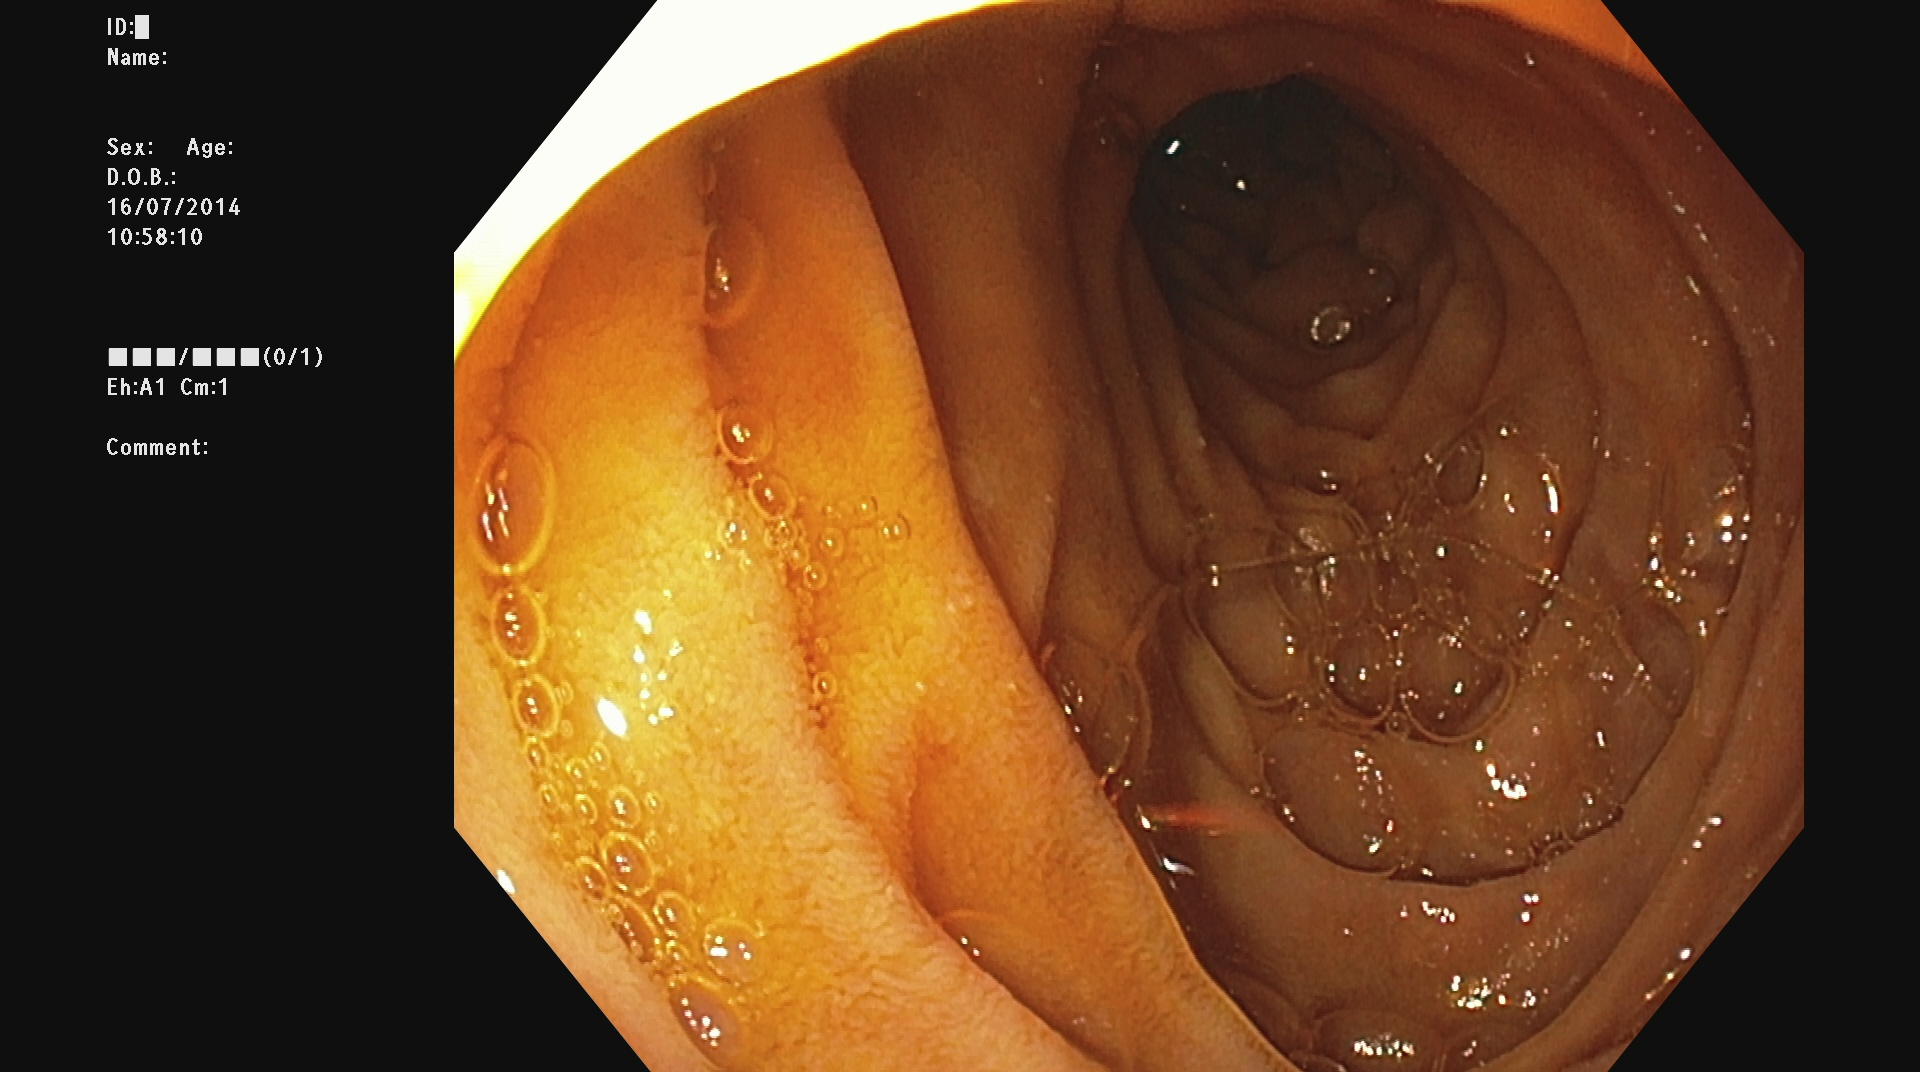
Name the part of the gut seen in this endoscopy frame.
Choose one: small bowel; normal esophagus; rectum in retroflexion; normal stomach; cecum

small bowel